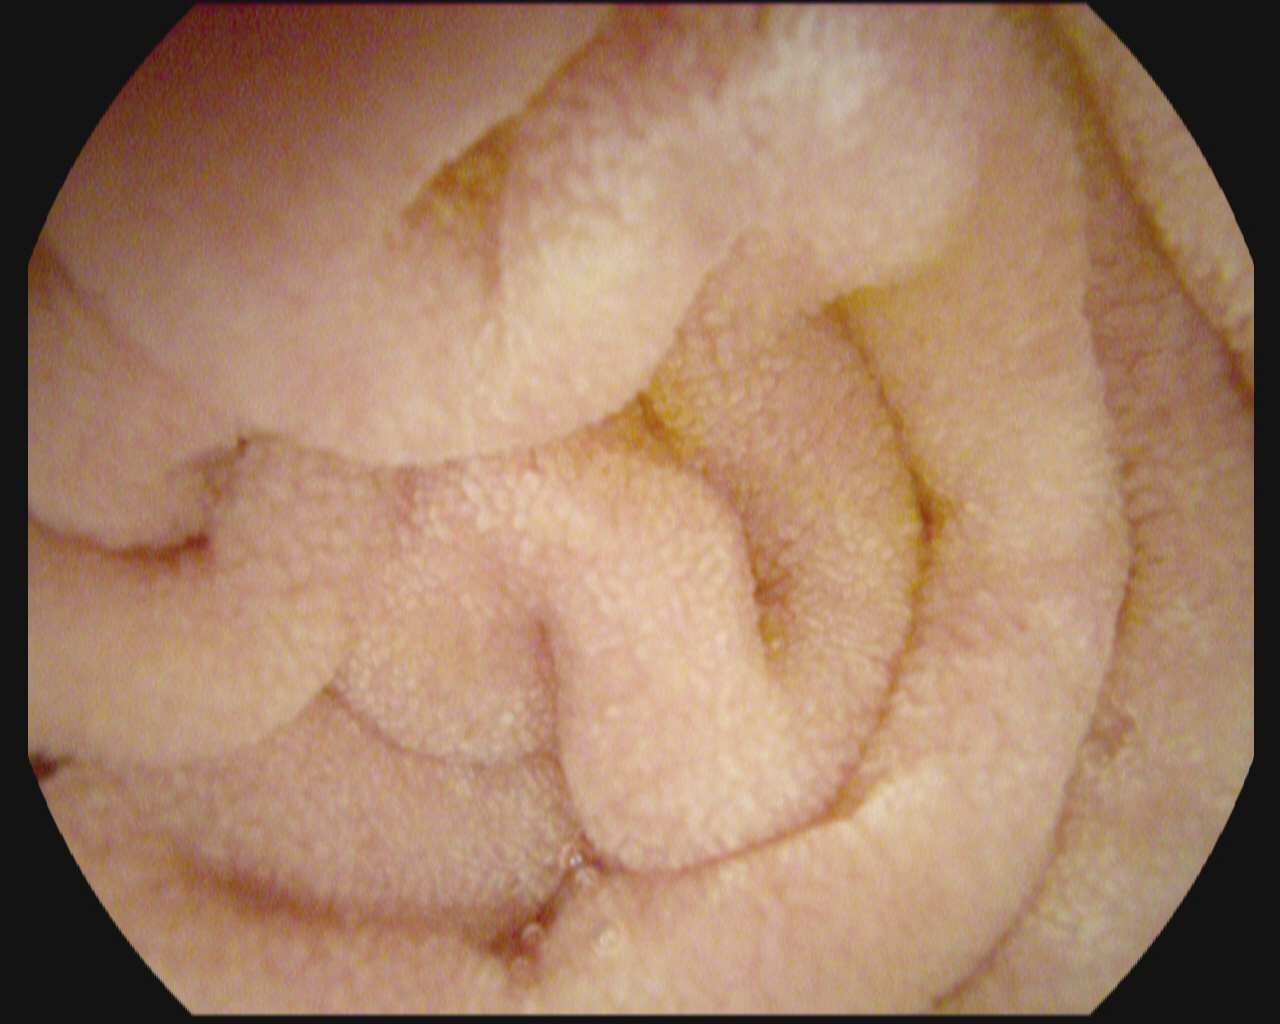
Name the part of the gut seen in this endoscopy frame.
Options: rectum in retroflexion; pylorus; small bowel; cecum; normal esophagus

small bowel